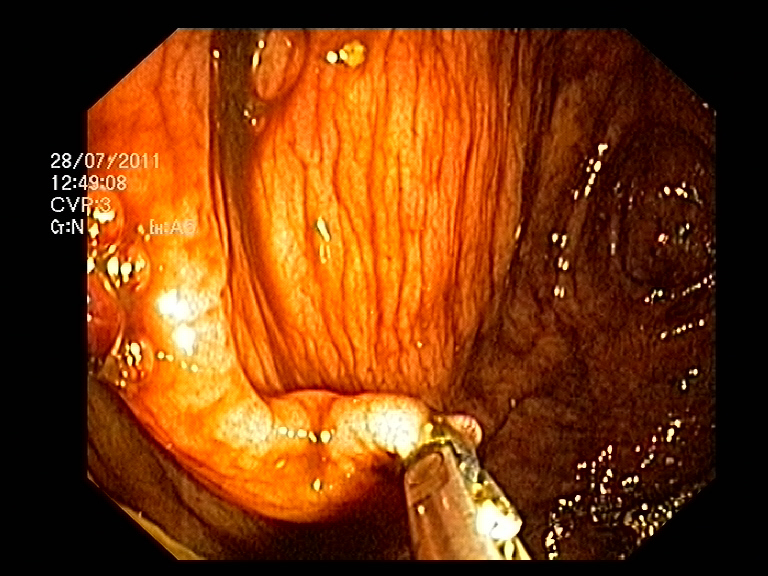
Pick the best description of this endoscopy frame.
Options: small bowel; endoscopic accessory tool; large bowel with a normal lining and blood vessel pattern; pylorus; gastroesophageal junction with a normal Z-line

endoscopic accessory tool